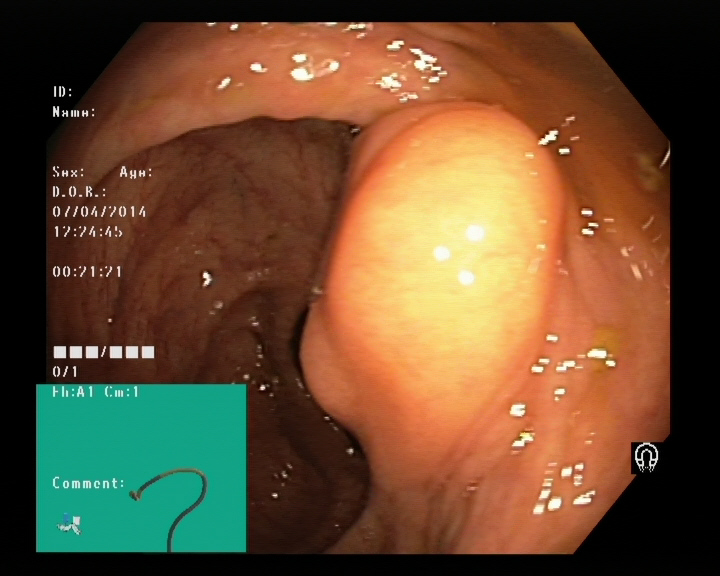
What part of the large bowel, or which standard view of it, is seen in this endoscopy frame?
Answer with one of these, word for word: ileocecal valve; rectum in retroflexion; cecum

ileocecal valve